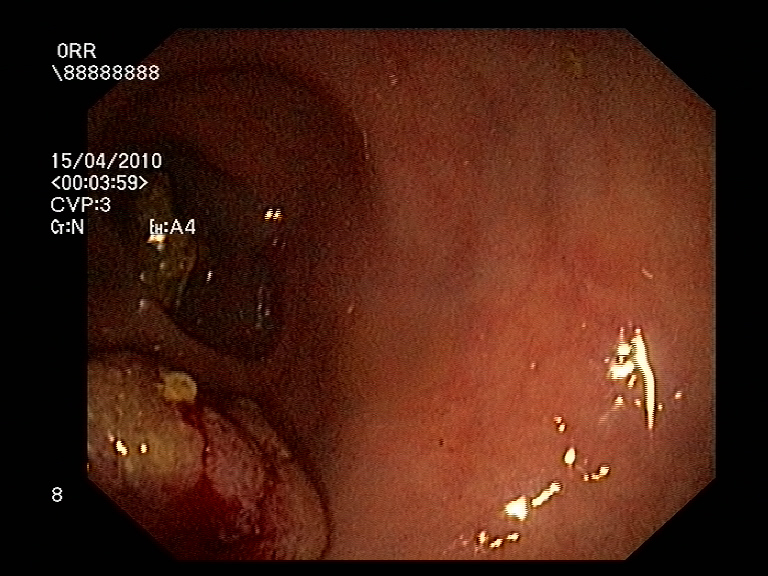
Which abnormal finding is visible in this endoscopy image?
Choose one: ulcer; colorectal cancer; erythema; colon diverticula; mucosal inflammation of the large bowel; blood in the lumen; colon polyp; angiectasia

colon polyp